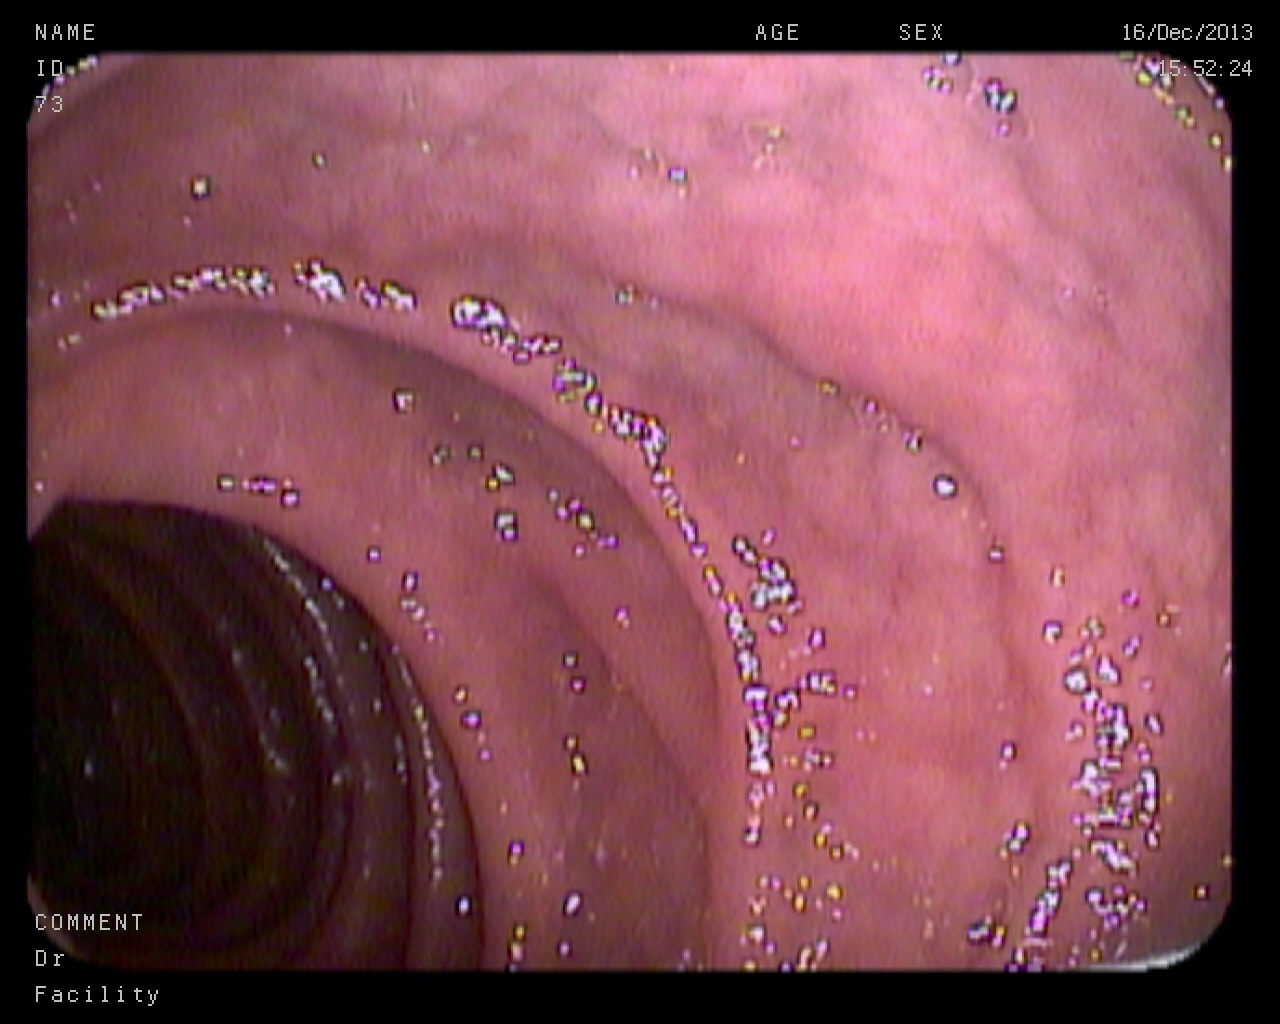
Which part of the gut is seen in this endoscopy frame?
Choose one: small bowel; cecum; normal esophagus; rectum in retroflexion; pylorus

small bowel